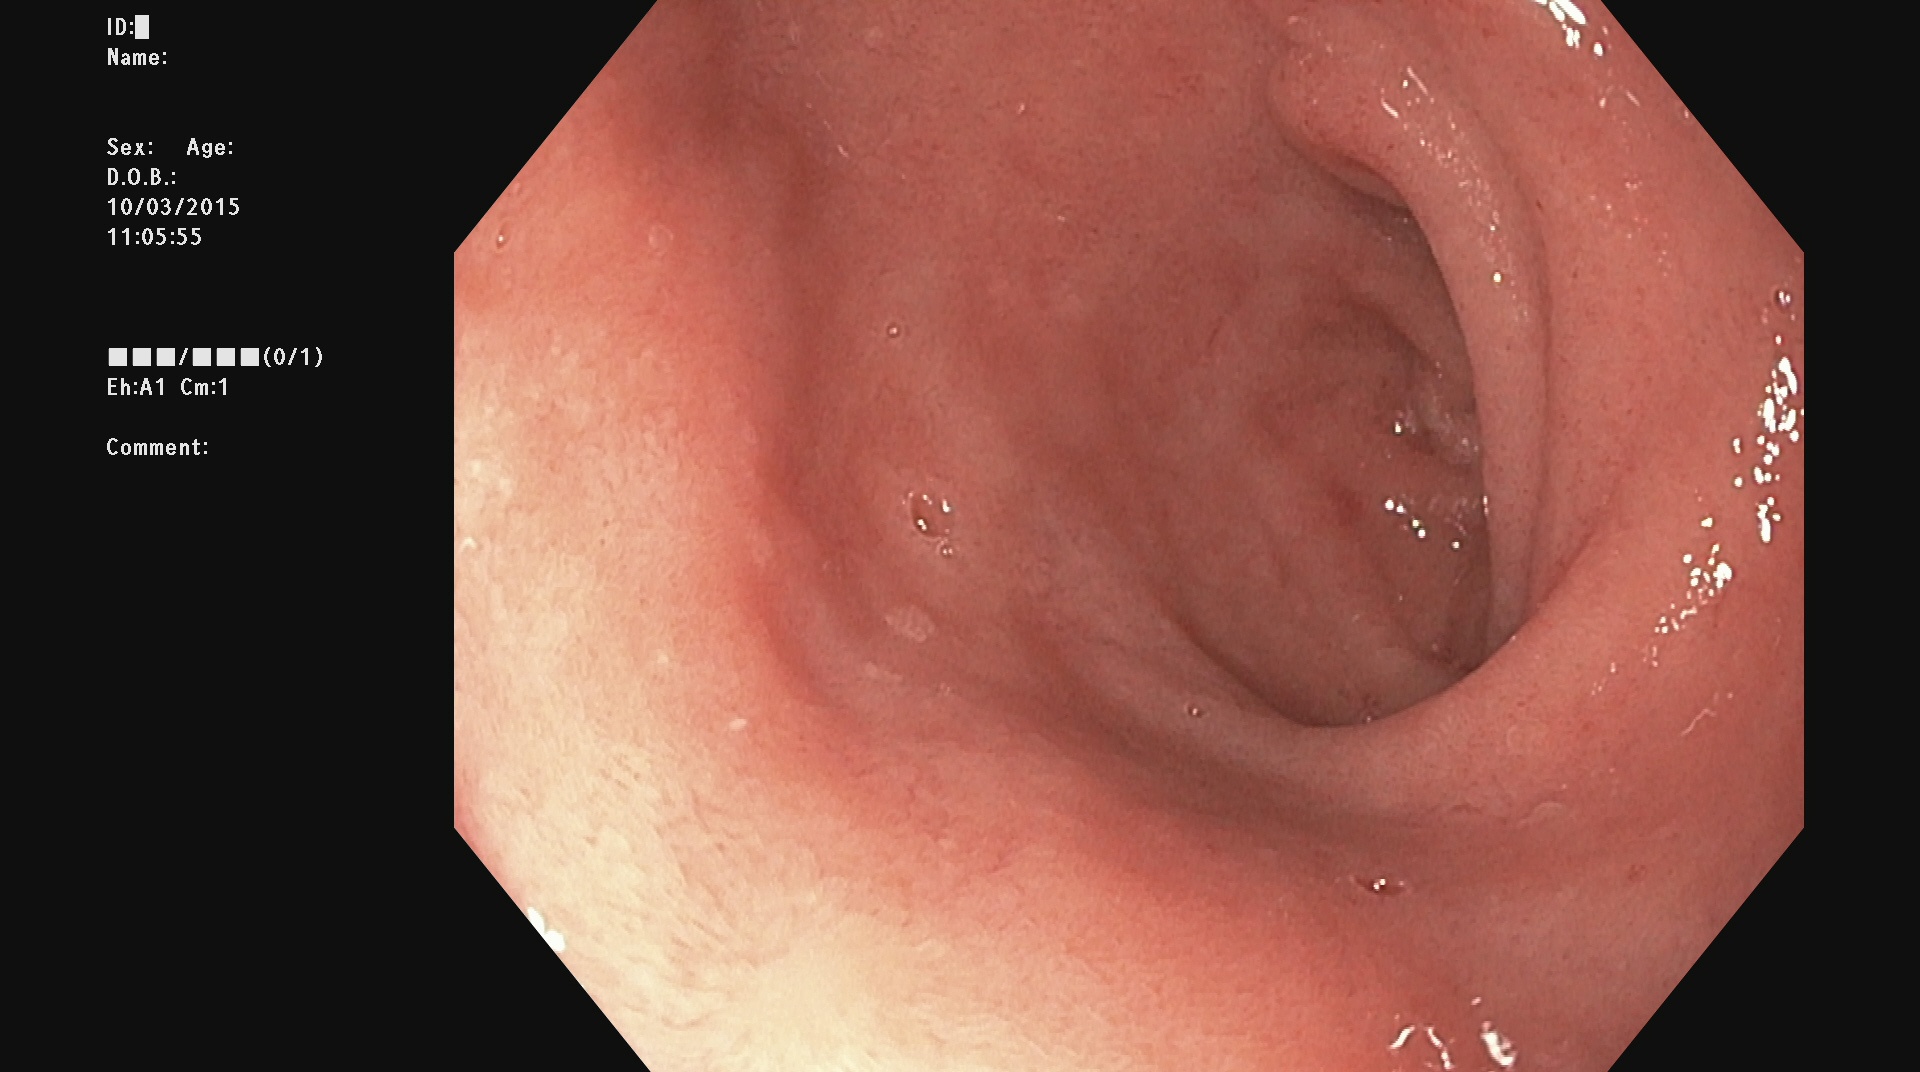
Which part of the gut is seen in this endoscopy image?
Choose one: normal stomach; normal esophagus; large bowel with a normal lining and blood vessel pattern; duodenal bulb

duodenal bulb